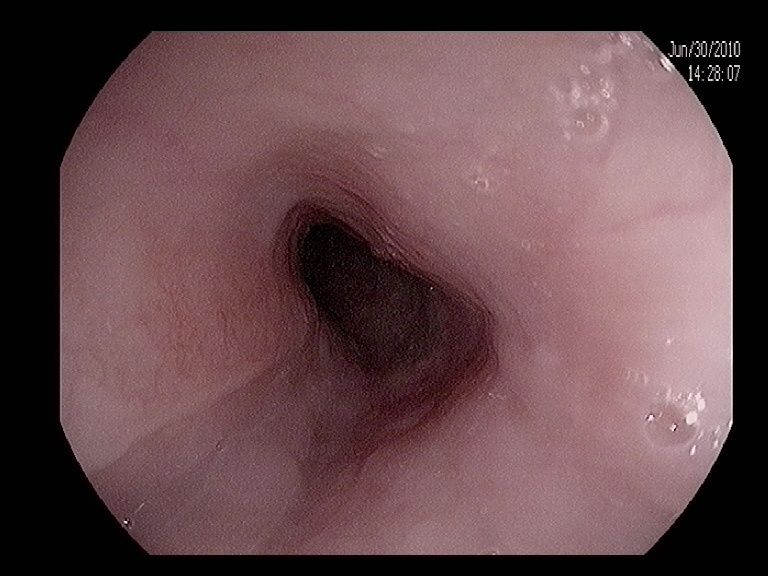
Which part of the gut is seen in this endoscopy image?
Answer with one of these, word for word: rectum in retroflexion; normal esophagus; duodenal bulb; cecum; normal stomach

normal esophagus